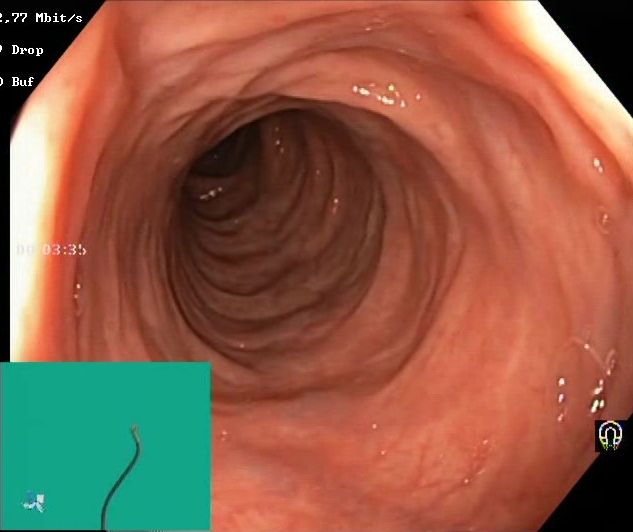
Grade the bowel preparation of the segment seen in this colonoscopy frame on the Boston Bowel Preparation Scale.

Boston Bowel Preparation Scale score 2–3 (adequate preparation)